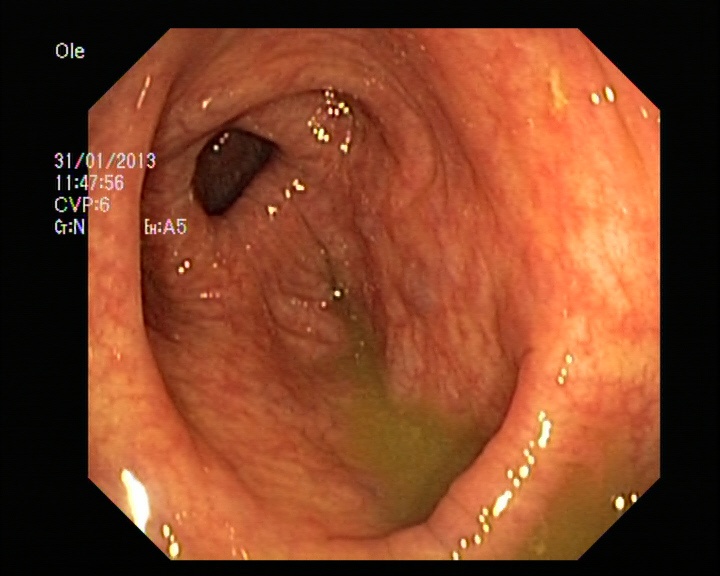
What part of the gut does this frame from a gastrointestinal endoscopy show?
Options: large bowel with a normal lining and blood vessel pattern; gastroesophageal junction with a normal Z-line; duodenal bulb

large bowel with a normal lining and blood vessel pattern